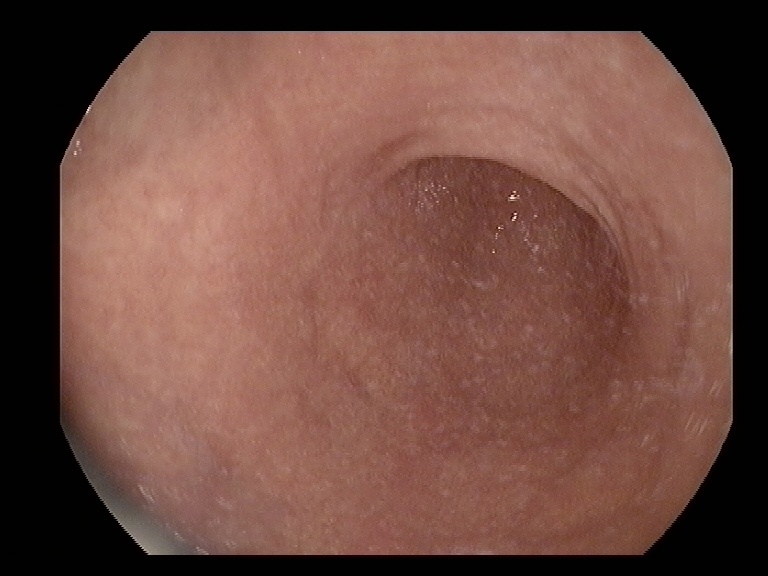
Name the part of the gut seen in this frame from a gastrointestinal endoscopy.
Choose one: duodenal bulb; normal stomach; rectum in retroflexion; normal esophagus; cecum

normal stomach